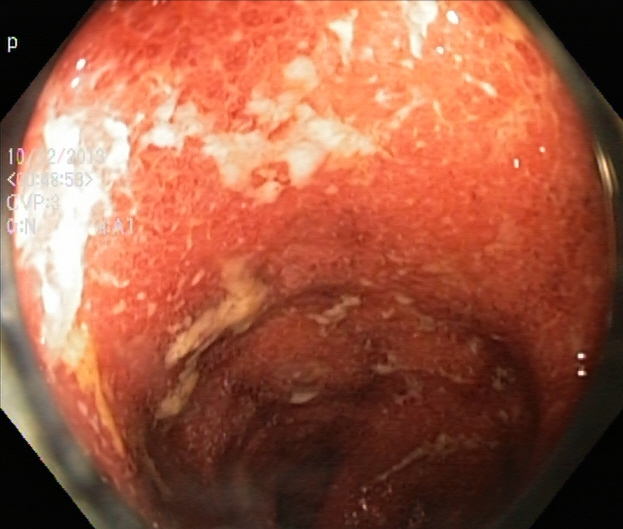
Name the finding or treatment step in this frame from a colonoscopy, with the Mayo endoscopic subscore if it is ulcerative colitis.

ulcerative colitis, Mayo endoscopic subscore 2–3